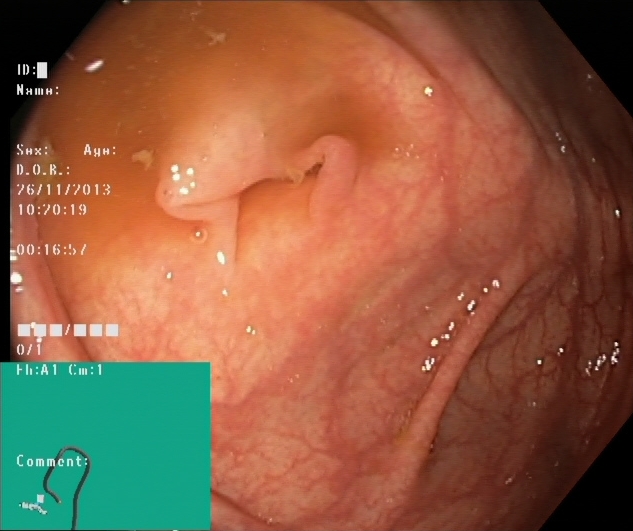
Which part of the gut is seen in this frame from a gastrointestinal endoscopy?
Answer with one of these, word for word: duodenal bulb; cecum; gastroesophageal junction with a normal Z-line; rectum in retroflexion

cecum